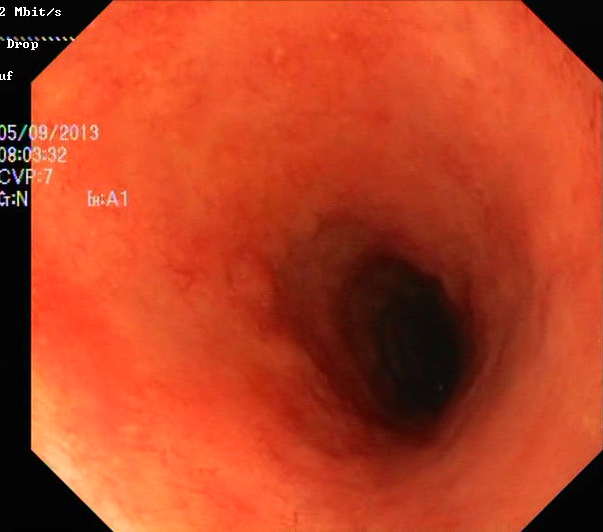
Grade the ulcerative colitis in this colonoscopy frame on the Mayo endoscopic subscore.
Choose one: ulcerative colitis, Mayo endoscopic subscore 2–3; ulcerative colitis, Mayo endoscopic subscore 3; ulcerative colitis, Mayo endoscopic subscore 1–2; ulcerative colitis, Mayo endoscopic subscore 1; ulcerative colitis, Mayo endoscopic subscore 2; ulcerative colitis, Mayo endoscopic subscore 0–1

ulcerative colitis, Mayo endoscopic subscore 2